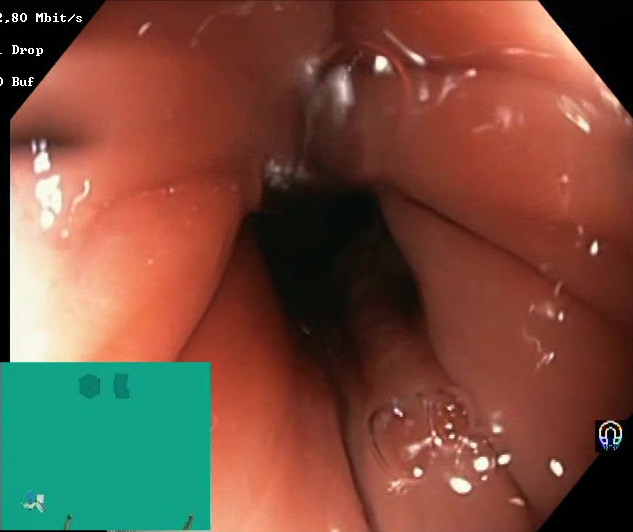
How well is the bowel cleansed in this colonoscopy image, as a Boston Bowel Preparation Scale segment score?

Boston Bowel Preparation Scale score 2–3 (adequate preparation)